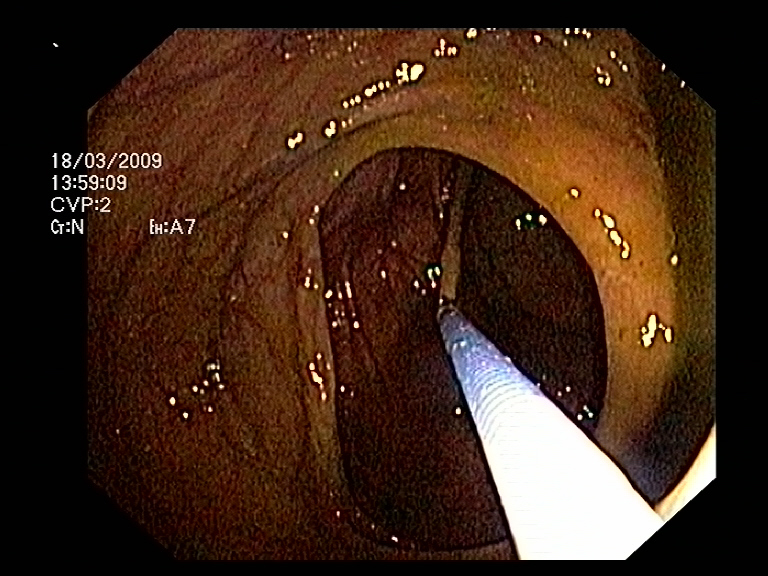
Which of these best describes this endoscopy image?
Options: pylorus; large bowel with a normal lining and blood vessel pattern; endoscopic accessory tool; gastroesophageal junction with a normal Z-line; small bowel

endoscopic accessory tool